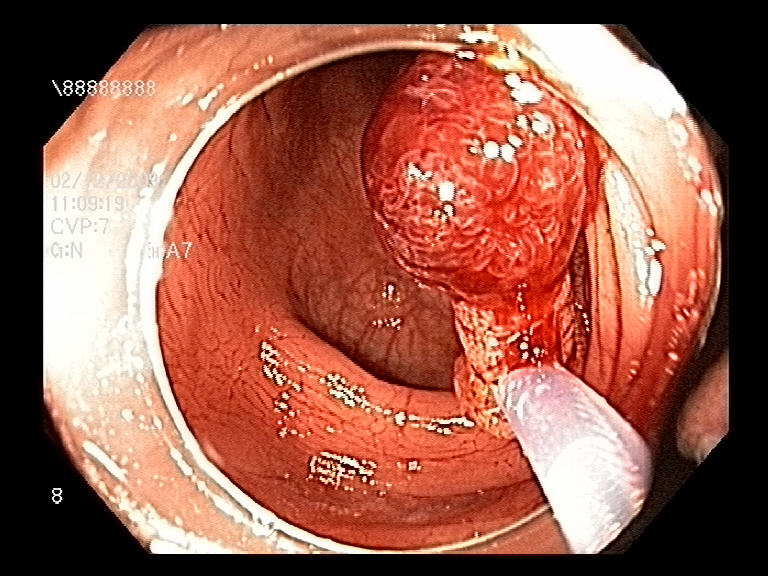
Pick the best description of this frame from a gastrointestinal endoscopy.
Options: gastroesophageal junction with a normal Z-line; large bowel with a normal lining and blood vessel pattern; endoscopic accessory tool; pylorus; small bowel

endoscopic accessory tool